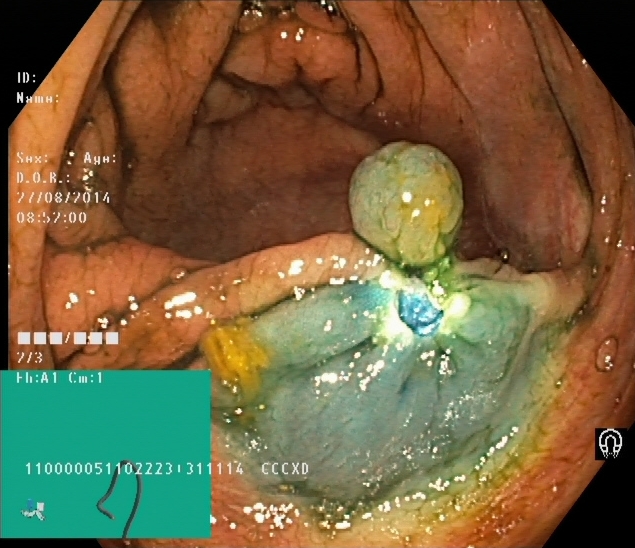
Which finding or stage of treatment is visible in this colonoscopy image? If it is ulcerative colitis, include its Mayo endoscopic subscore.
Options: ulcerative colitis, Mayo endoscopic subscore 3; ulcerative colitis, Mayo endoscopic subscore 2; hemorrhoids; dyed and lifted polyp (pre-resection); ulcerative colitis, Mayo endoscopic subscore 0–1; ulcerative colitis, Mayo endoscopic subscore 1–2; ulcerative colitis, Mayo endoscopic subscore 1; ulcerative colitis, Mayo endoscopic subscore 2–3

dyed and lifted polyp (pre-resection)